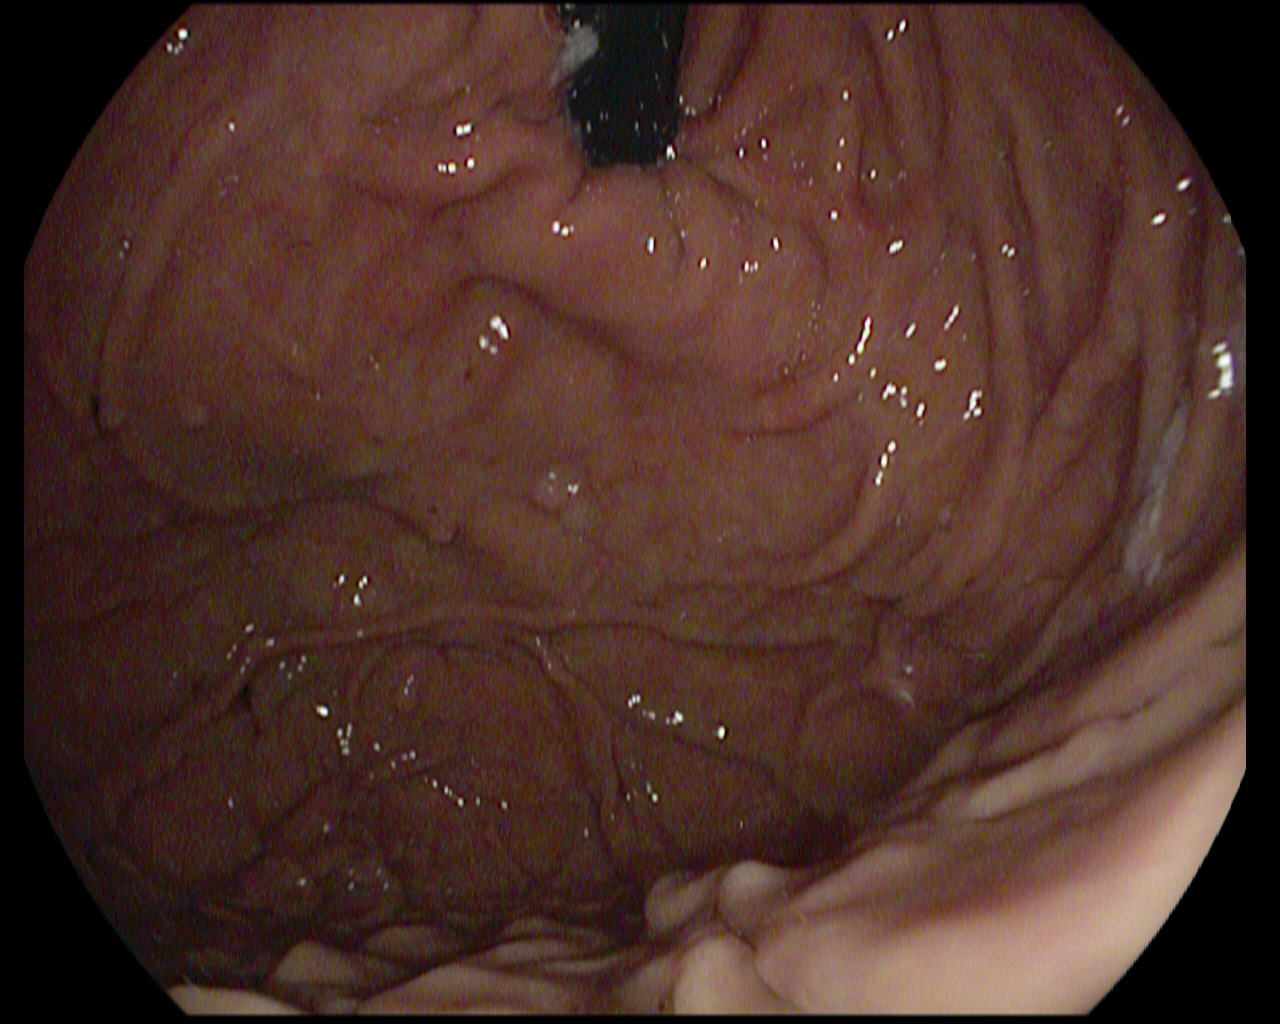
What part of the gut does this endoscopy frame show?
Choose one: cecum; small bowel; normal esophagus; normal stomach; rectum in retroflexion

normal stomach